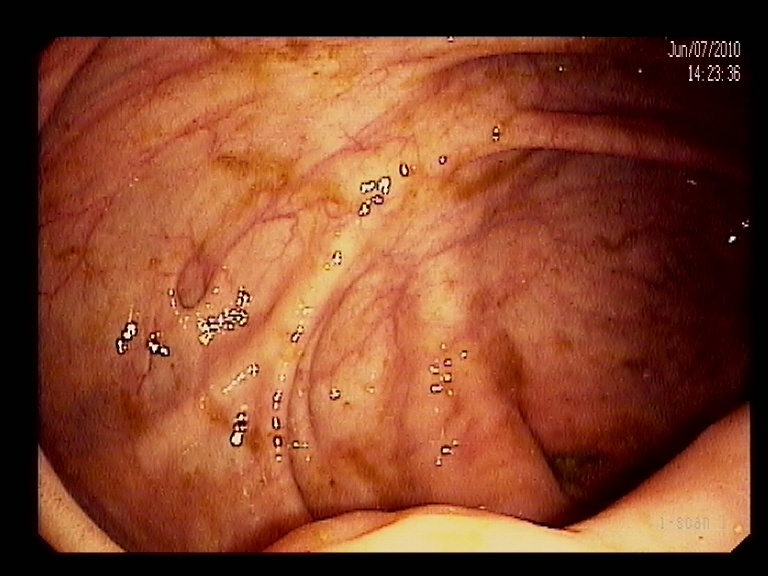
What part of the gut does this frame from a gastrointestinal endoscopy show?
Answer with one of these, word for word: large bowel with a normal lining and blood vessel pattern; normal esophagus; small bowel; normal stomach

large bowel with a normal lining and blood vessel pattern